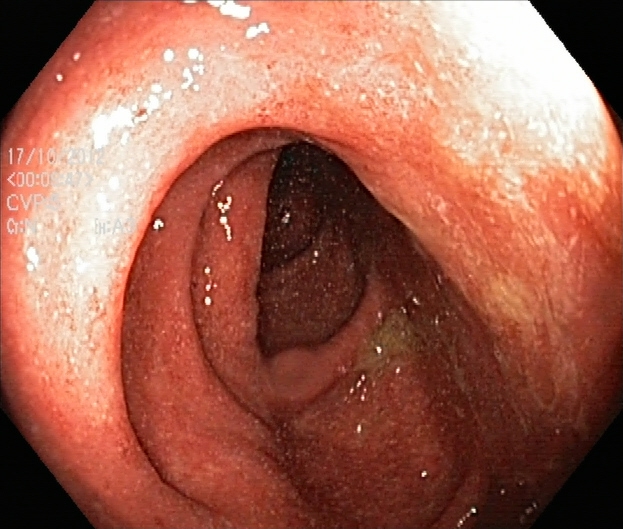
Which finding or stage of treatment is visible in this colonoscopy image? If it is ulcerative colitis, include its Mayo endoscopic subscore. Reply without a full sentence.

ulcerative colitis, Mayo endoscopic subscore 2